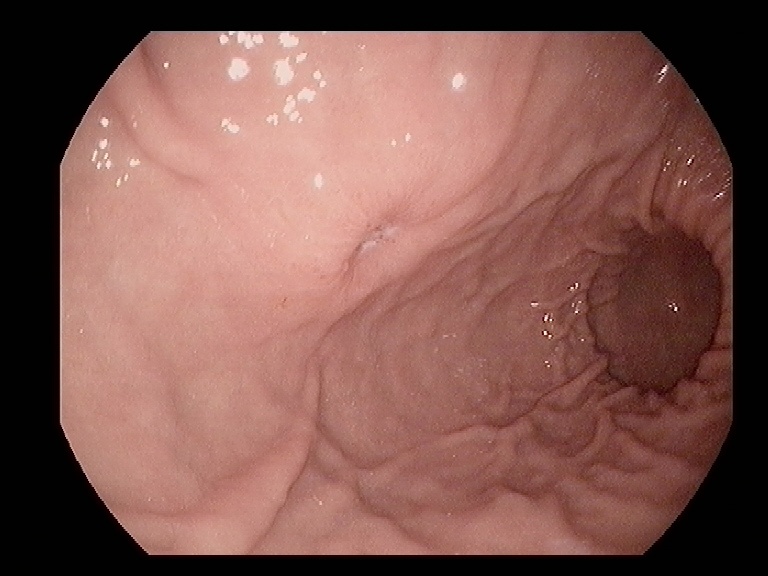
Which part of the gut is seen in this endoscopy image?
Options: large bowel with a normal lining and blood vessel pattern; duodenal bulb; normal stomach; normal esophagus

normal stomach